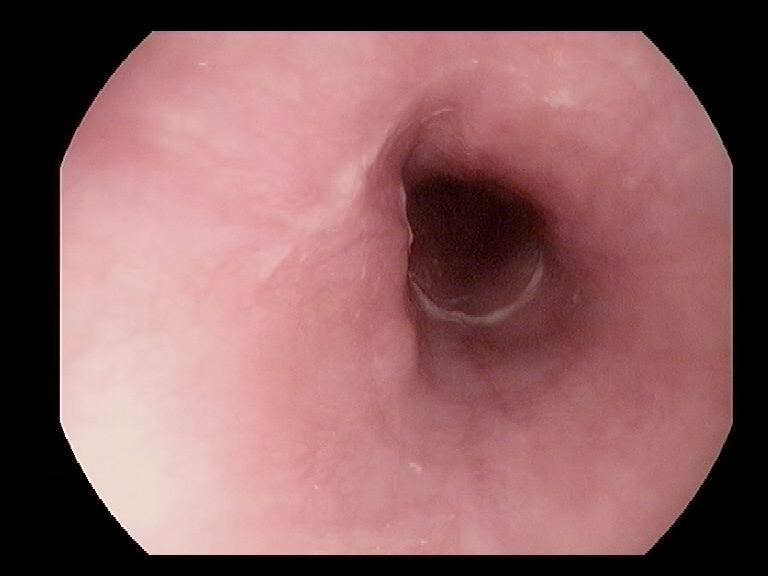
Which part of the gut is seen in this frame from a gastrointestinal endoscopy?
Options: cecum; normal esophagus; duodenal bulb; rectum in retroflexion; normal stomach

normal esophagus